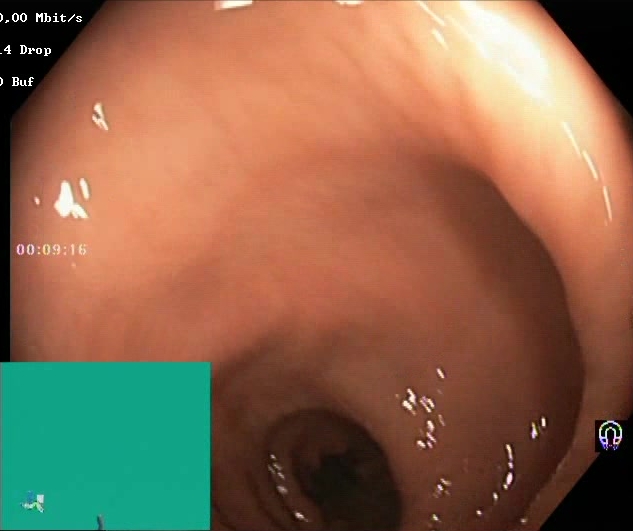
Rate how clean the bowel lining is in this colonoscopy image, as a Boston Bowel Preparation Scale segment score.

Boston Bowel Preparation Scale score 2–3 (adequate preparation)